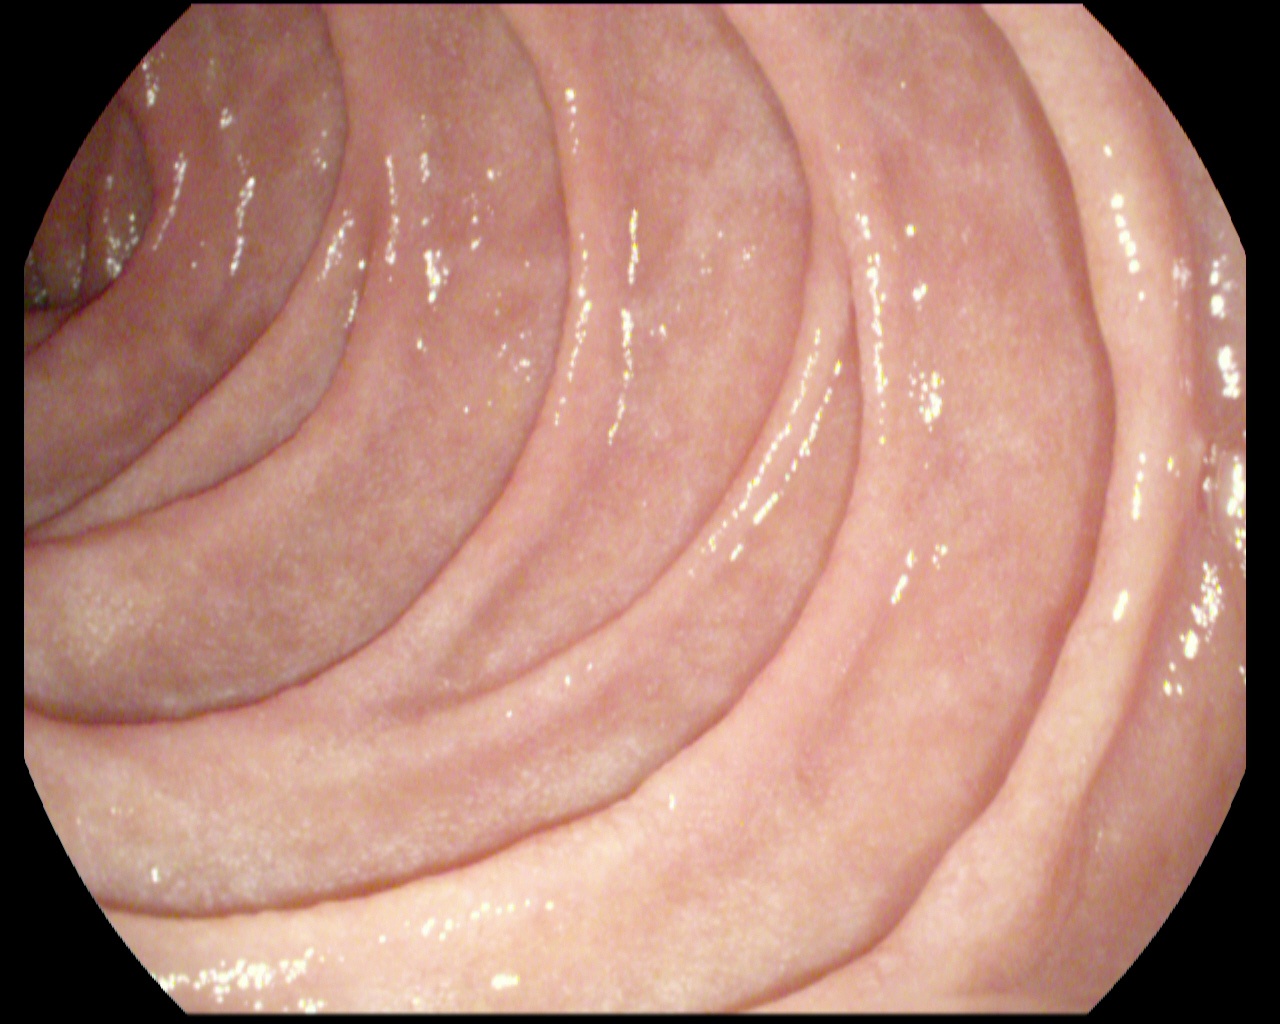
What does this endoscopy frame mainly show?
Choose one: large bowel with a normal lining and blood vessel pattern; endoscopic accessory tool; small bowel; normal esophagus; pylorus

small bowel